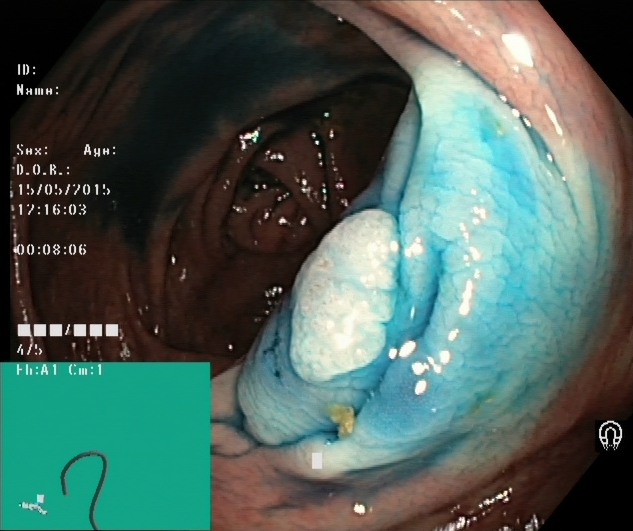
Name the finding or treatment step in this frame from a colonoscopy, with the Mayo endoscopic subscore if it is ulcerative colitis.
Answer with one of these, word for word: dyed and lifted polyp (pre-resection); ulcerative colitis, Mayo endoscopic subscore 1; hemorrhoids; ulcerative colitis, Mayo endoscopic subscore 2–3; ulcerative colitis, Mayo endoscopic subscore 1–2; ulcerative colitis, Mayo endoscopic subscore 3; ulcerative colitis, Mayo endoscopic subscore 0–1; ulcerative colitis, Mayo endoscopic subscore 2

dyed and lifted polyp (pre-resection)